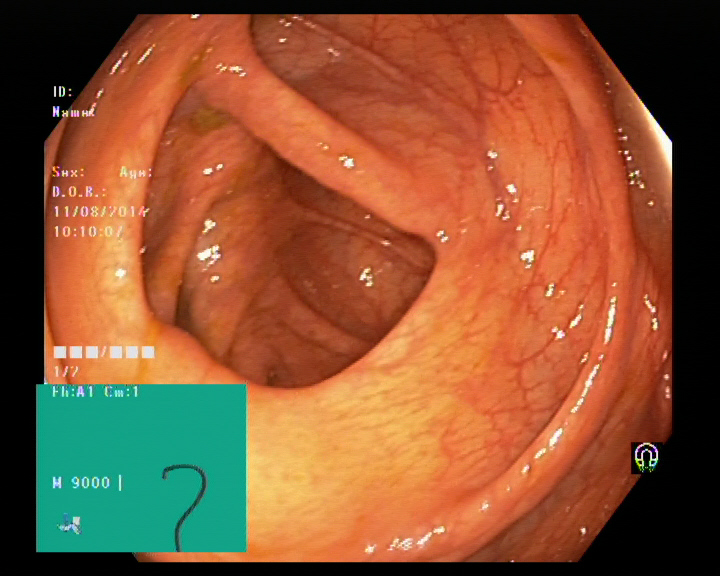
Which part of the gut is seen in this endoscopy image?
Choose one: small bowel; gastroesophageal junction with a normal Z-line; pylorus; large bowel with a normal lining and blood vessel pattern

large bowel with a normal lining and blood vessel pattern